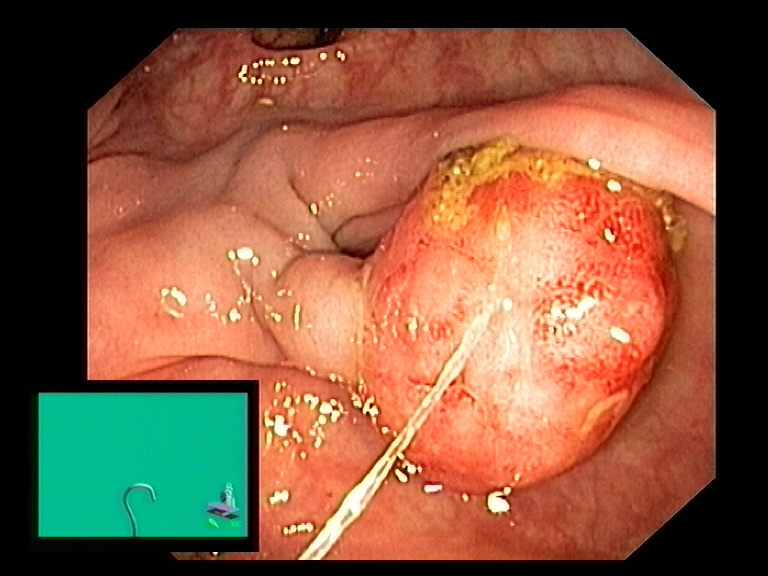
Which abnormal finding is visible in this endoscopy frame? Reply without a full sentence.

colon polyp